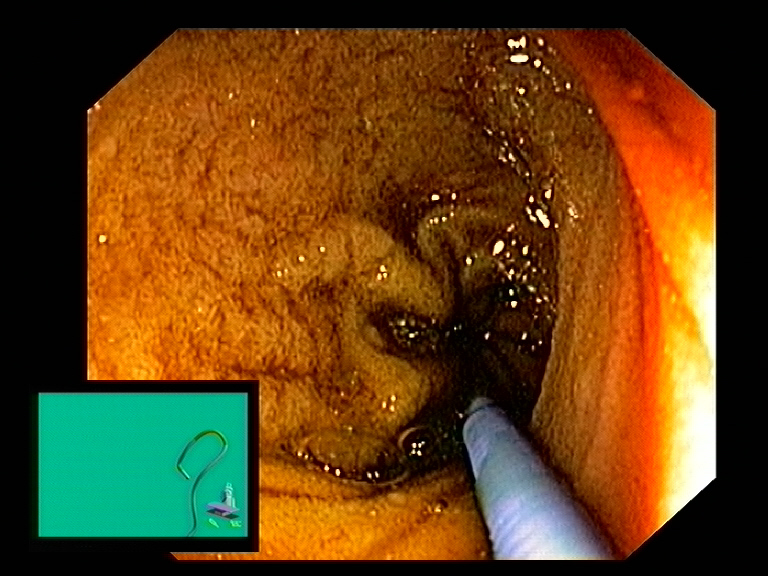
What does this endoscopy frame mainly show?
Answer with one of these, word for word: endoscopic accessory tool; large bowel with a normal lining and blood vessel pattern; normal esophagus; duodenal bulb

endoscopic accessory tool